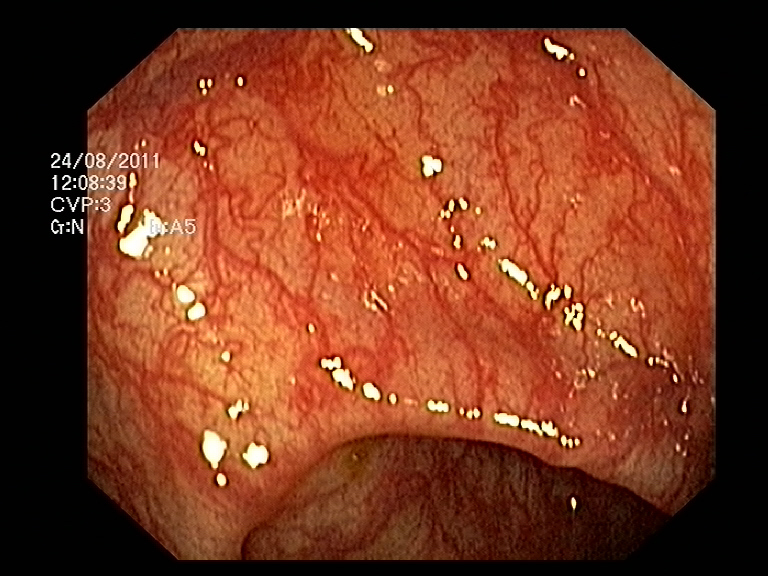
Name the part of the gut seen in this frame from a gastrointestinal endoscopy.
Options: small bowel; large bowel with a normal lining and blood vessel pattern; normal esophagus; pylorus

large bowel with a normal lining and blood vessel pattern